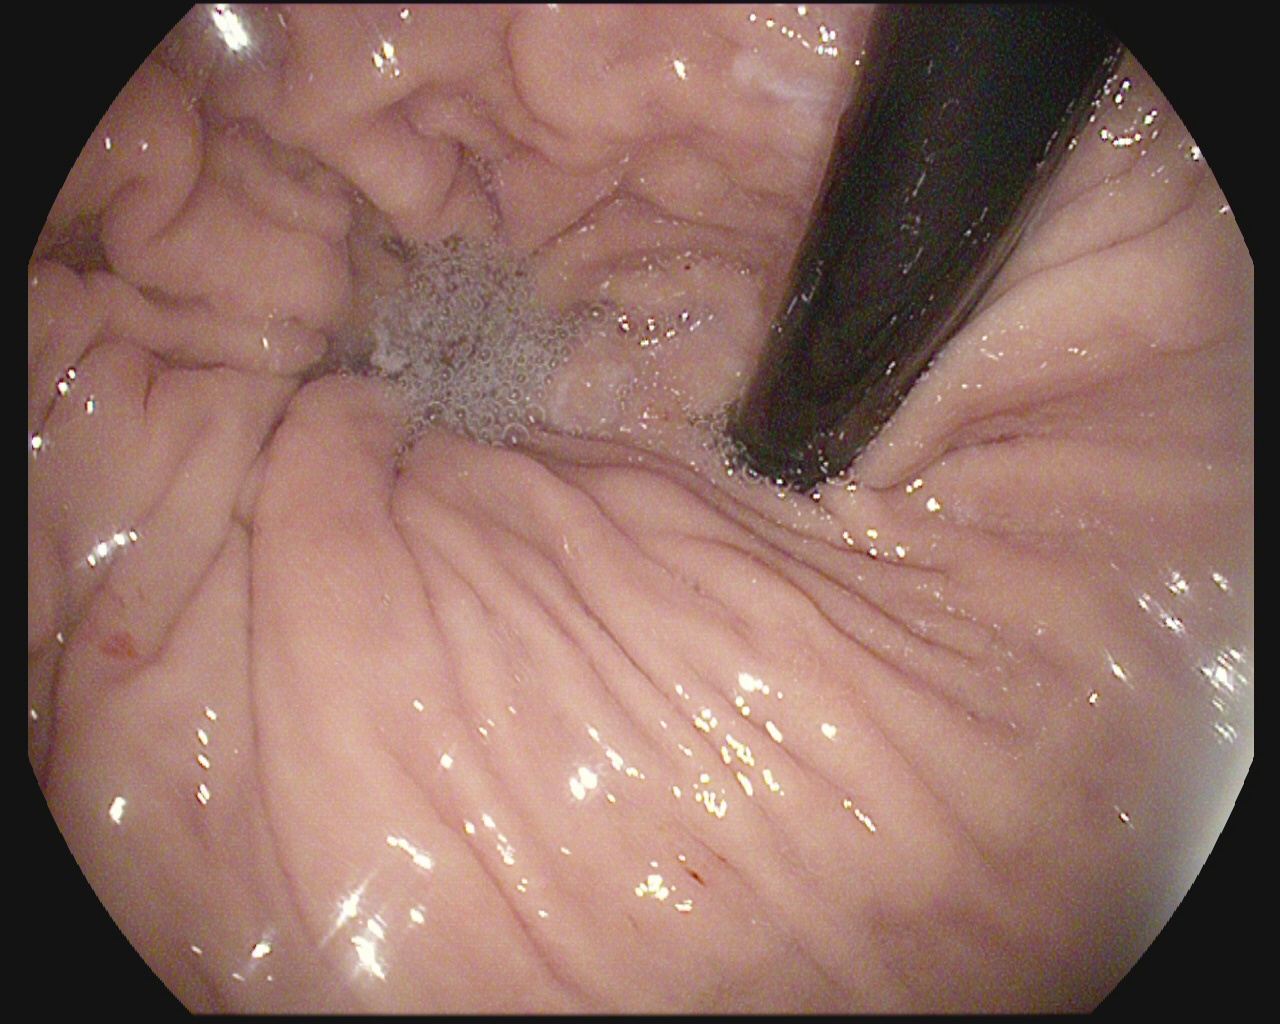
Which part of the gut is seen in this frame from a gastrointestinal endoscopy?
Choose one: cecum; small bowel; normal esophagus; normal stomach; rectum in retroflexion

normal stomach